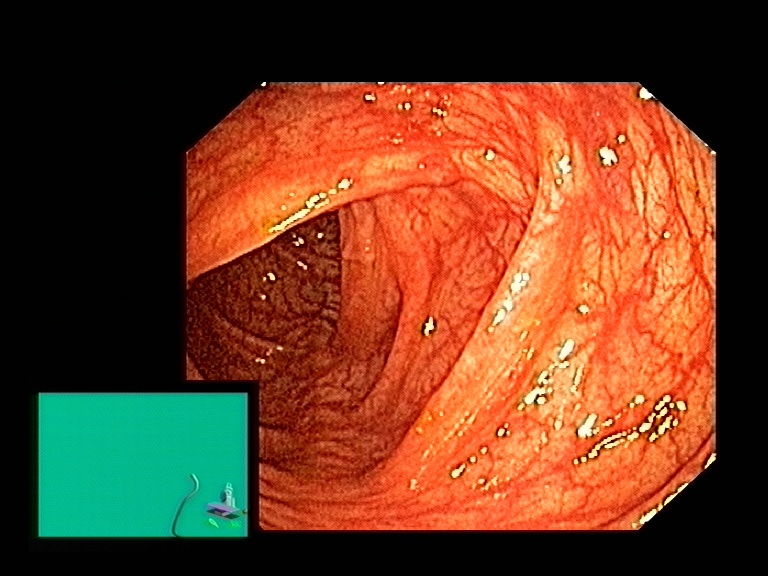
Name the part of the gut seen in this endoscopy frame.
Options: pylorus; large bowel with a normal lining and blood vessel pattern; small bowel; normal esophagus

large bowel with a normal lining and blood vessel pattern